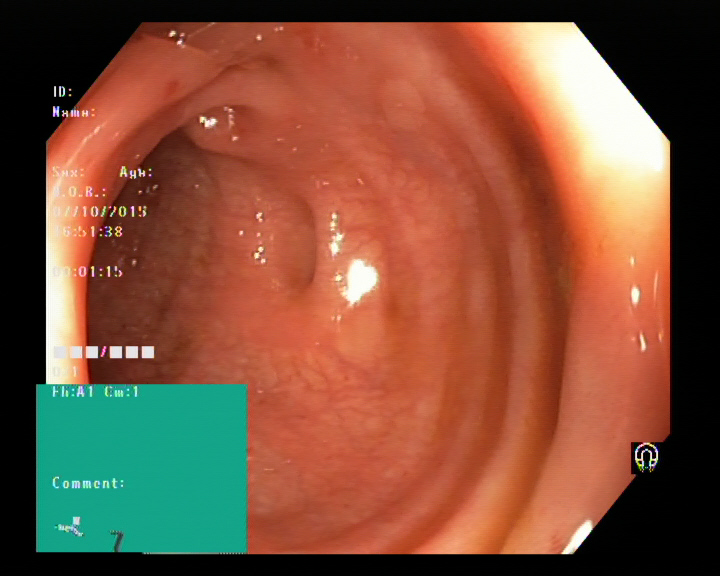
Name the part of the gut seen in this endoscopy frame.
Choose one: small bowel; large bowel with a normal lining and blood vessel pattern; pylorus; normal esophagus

large bowel with a normal lining and blood vessel pattern